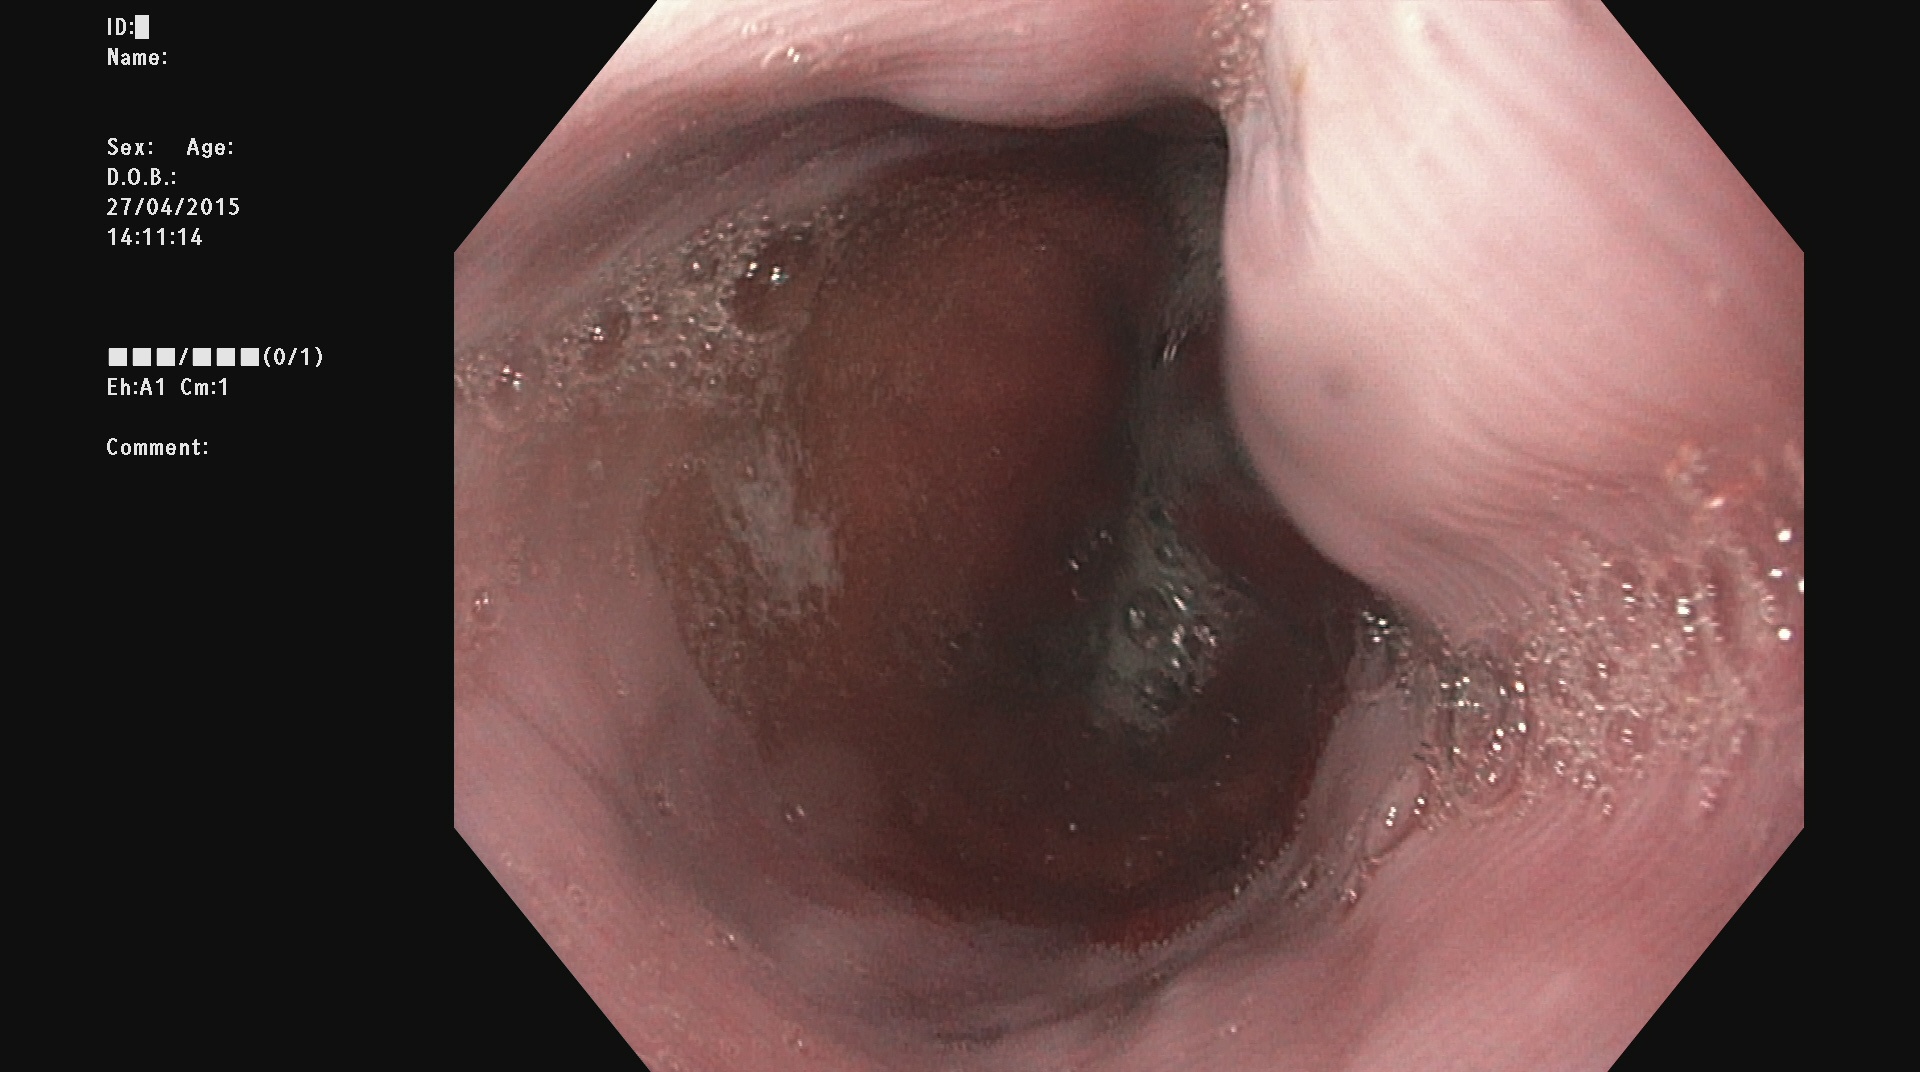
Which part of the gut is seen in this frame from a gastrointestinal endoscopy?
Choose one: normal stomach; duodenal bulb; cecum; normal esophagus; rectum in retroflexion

normal stomach